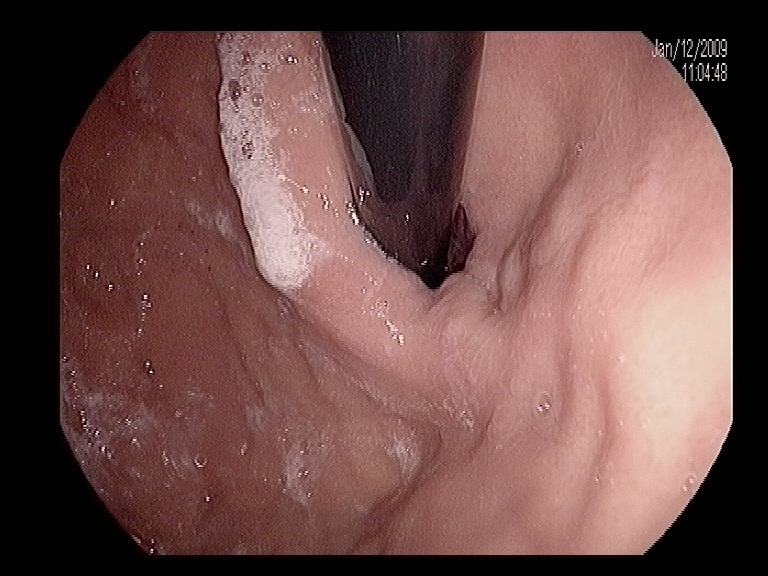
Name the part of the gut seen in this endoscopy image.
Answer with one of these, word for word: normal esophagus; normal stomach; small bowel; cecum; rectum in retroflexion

normal stomach